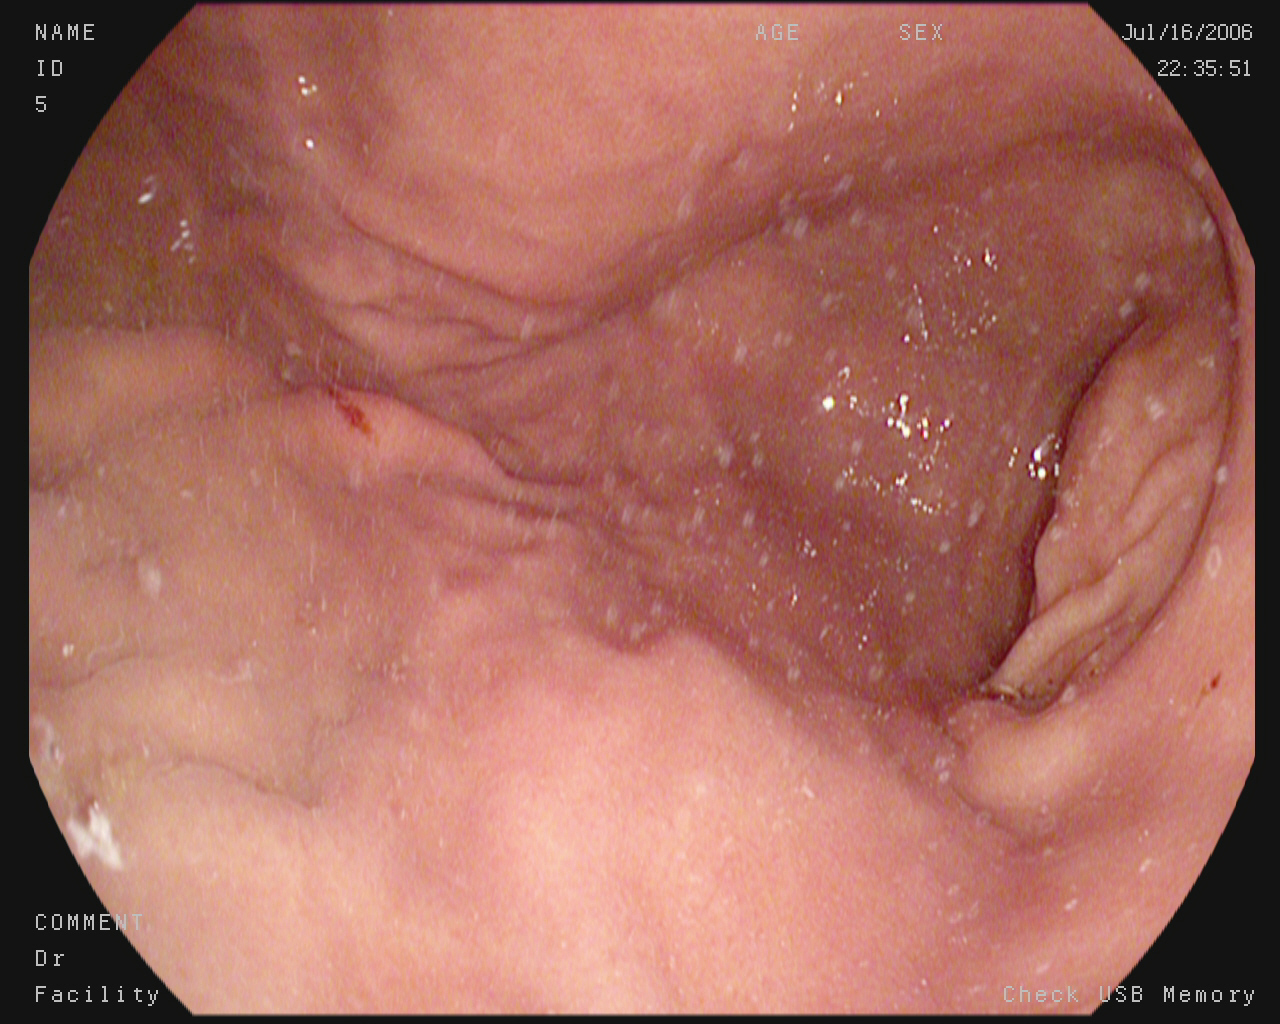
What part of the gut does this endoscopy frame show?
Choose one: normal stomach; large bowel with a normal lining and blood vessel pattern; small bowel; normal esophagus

normal stomach